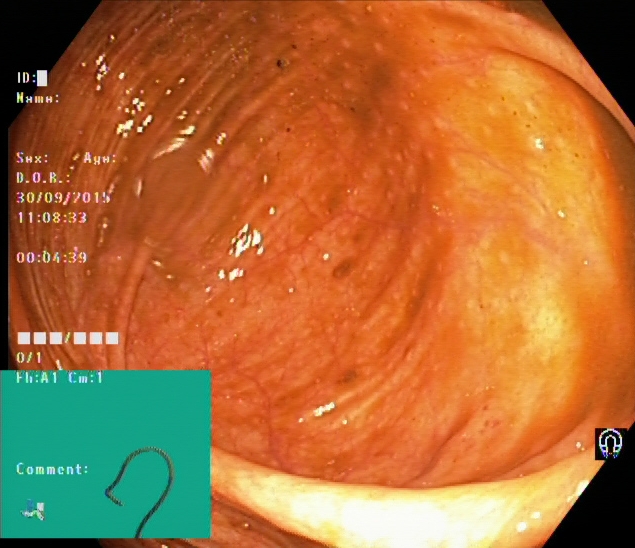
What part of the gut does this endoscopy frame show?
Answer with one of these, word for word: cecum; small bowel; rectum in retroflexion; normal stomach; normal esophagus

cecum